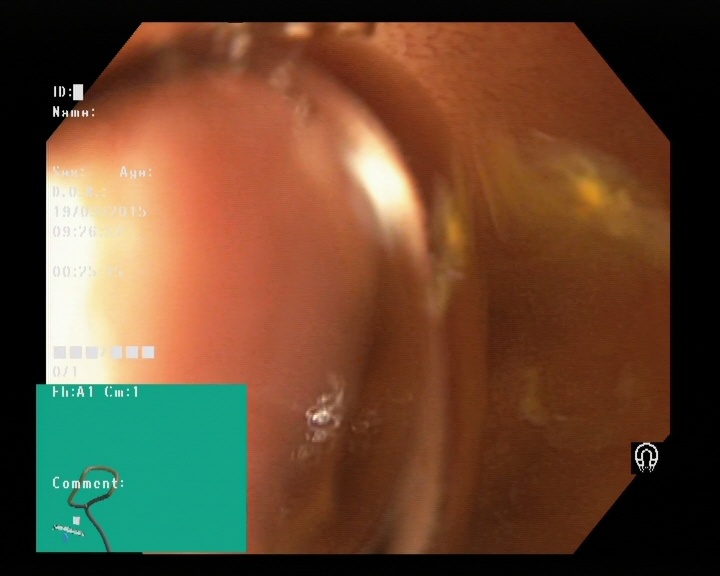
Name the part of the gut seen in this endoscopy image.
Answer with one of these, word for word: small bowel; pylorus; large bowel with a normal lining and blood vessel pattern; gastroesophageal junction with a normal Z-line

large bowel with a normal lining and blood vessel pattern